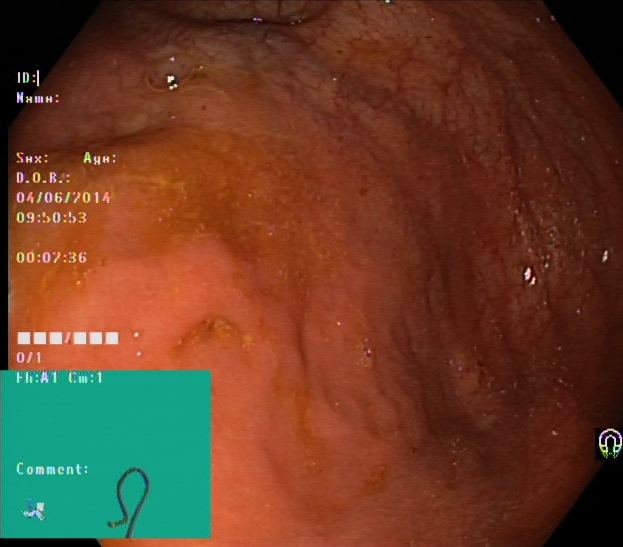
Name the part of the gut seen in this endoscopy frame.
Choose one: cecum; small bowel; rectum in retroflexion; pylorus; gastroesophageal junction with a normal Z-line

cecum